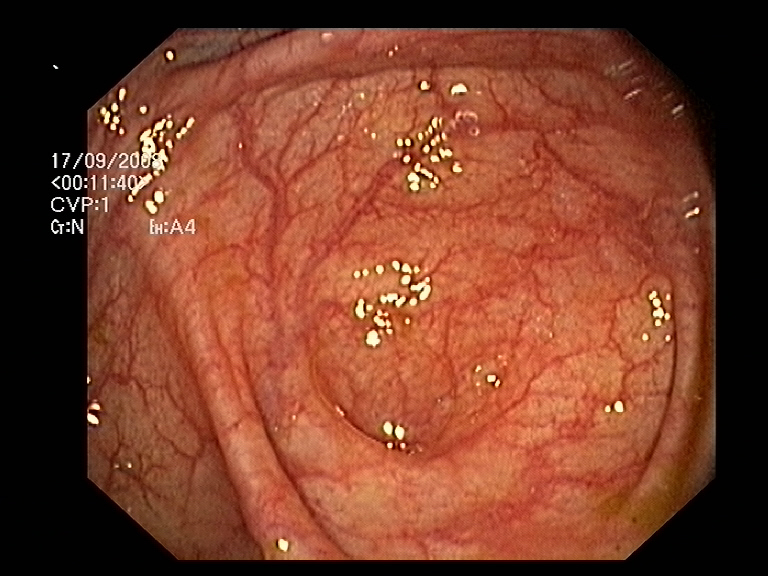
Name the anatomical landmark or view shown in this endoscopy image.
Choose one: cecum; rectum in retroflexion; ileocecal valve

cecum